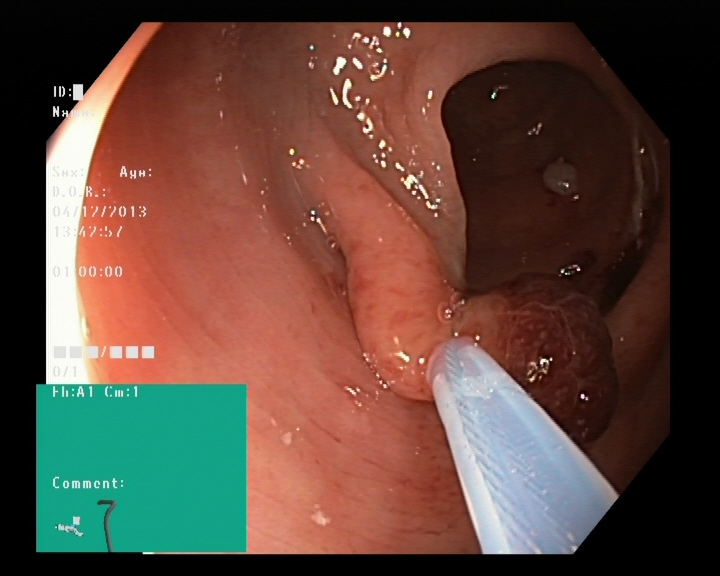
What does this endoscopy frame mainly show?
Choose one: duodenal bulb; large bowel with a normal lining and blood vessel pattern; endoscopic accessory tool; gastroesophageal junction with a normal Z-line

endoscopic accessory tool